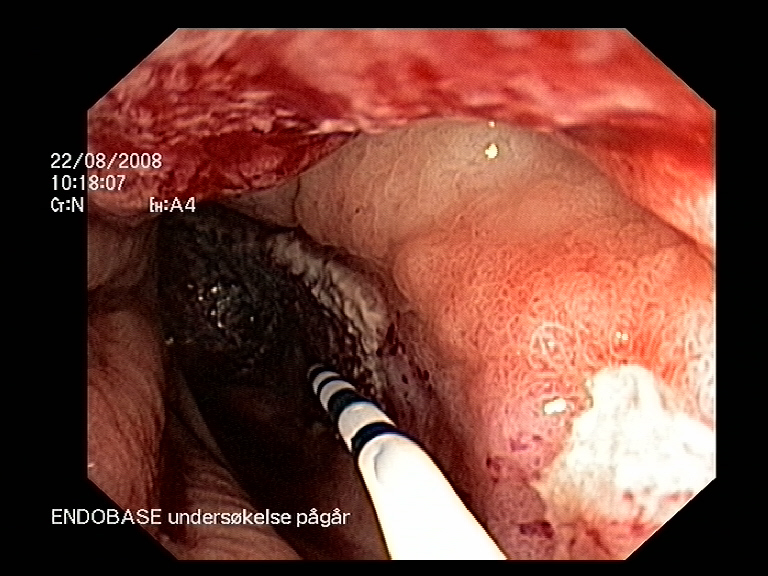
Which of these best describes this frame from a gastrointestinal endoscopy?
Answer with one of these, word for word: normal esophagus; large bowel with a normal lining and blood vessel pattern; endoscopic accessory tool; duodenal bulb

endoscopic accessory tool